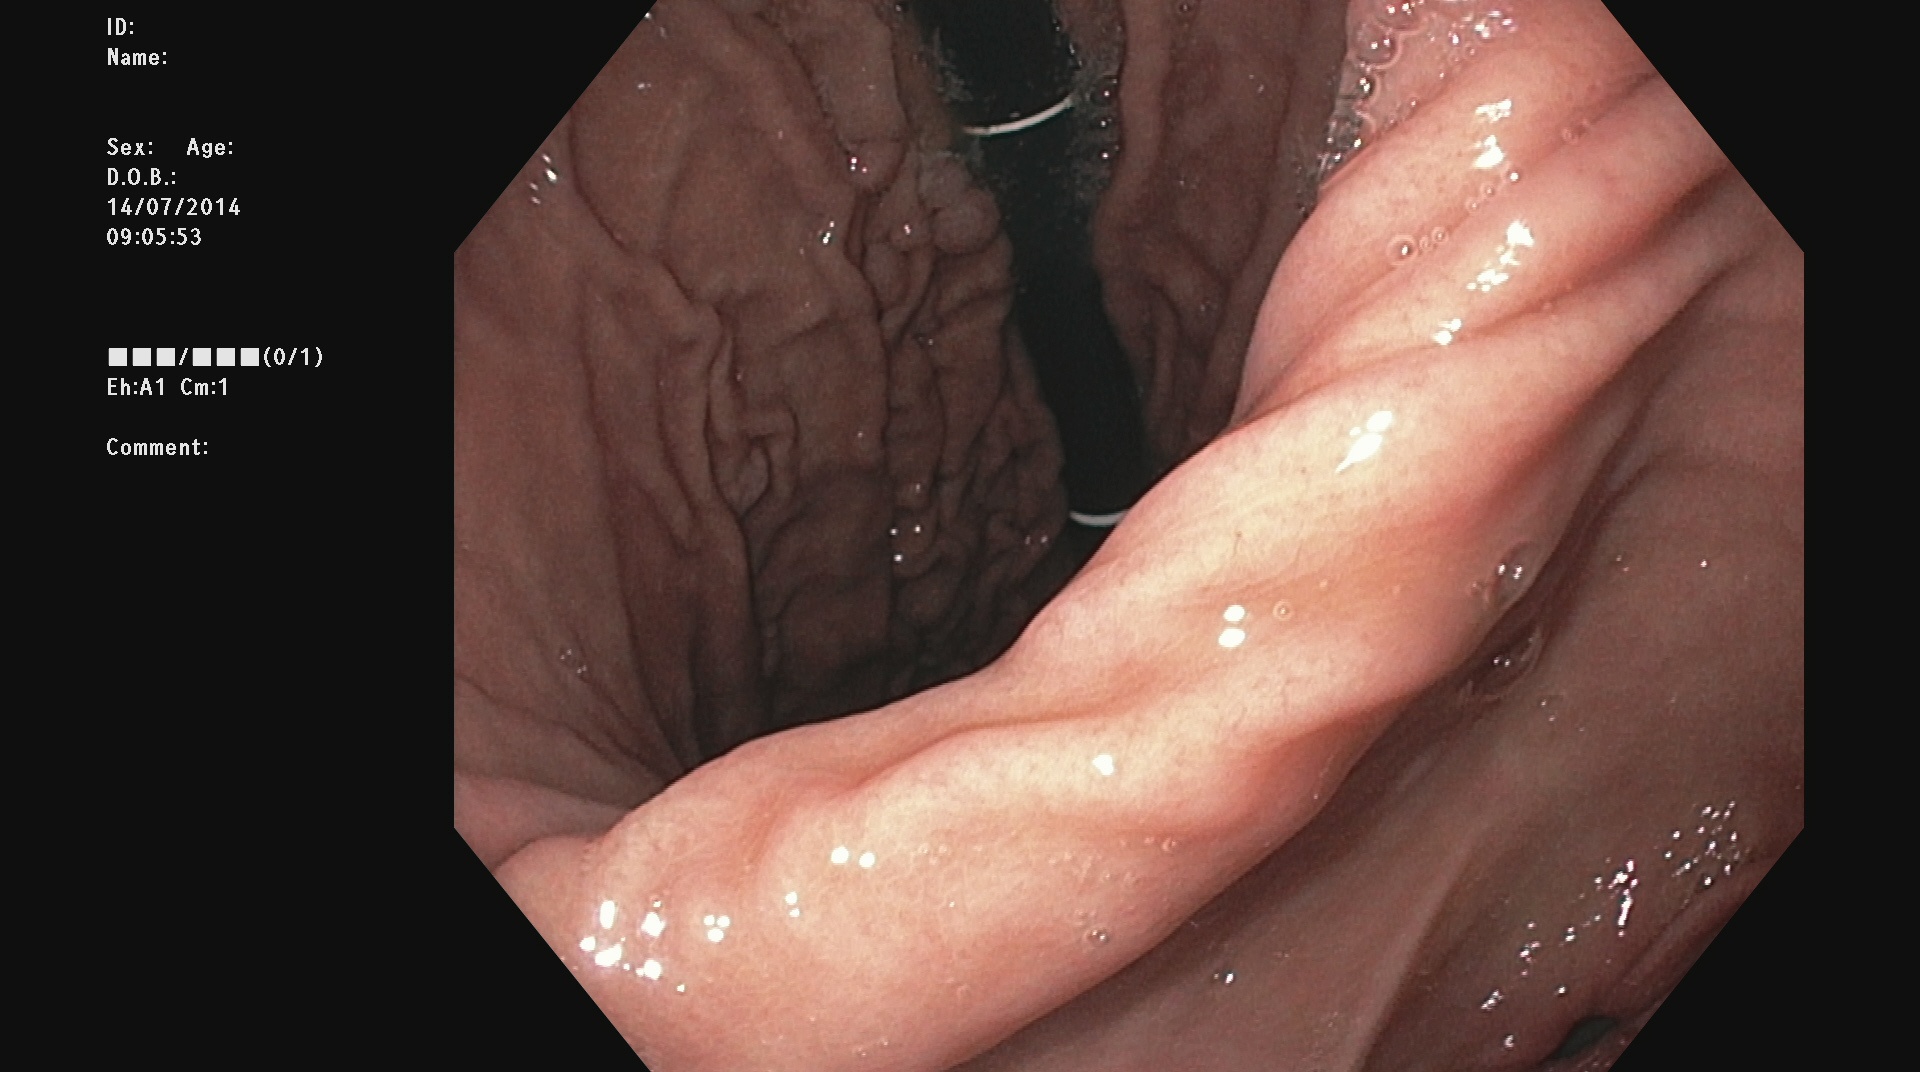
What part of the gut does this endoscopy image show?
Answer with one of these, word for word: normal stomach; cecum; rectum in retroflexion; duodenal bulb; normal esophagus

normal stomach